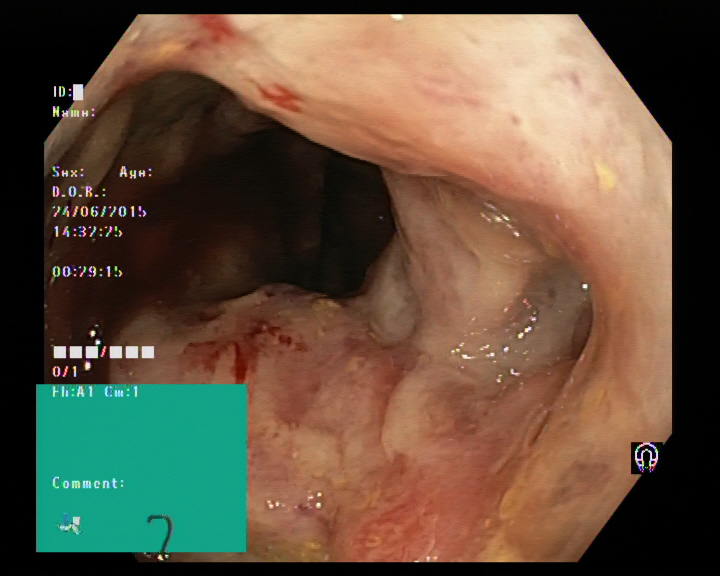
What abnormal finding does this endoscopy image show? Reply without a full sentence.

colorectal cancer